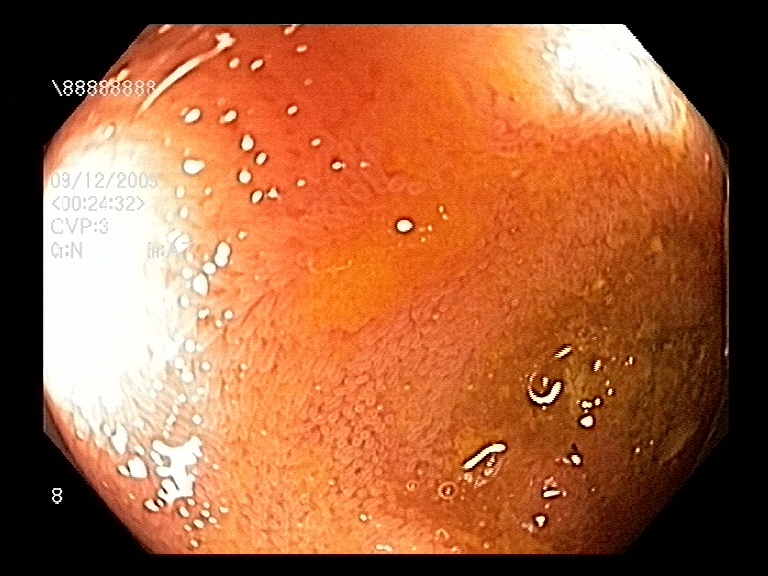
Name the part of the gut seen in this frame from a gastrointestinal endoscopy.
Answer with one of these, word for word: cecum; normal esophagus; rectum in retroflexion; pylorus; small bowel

small bowel